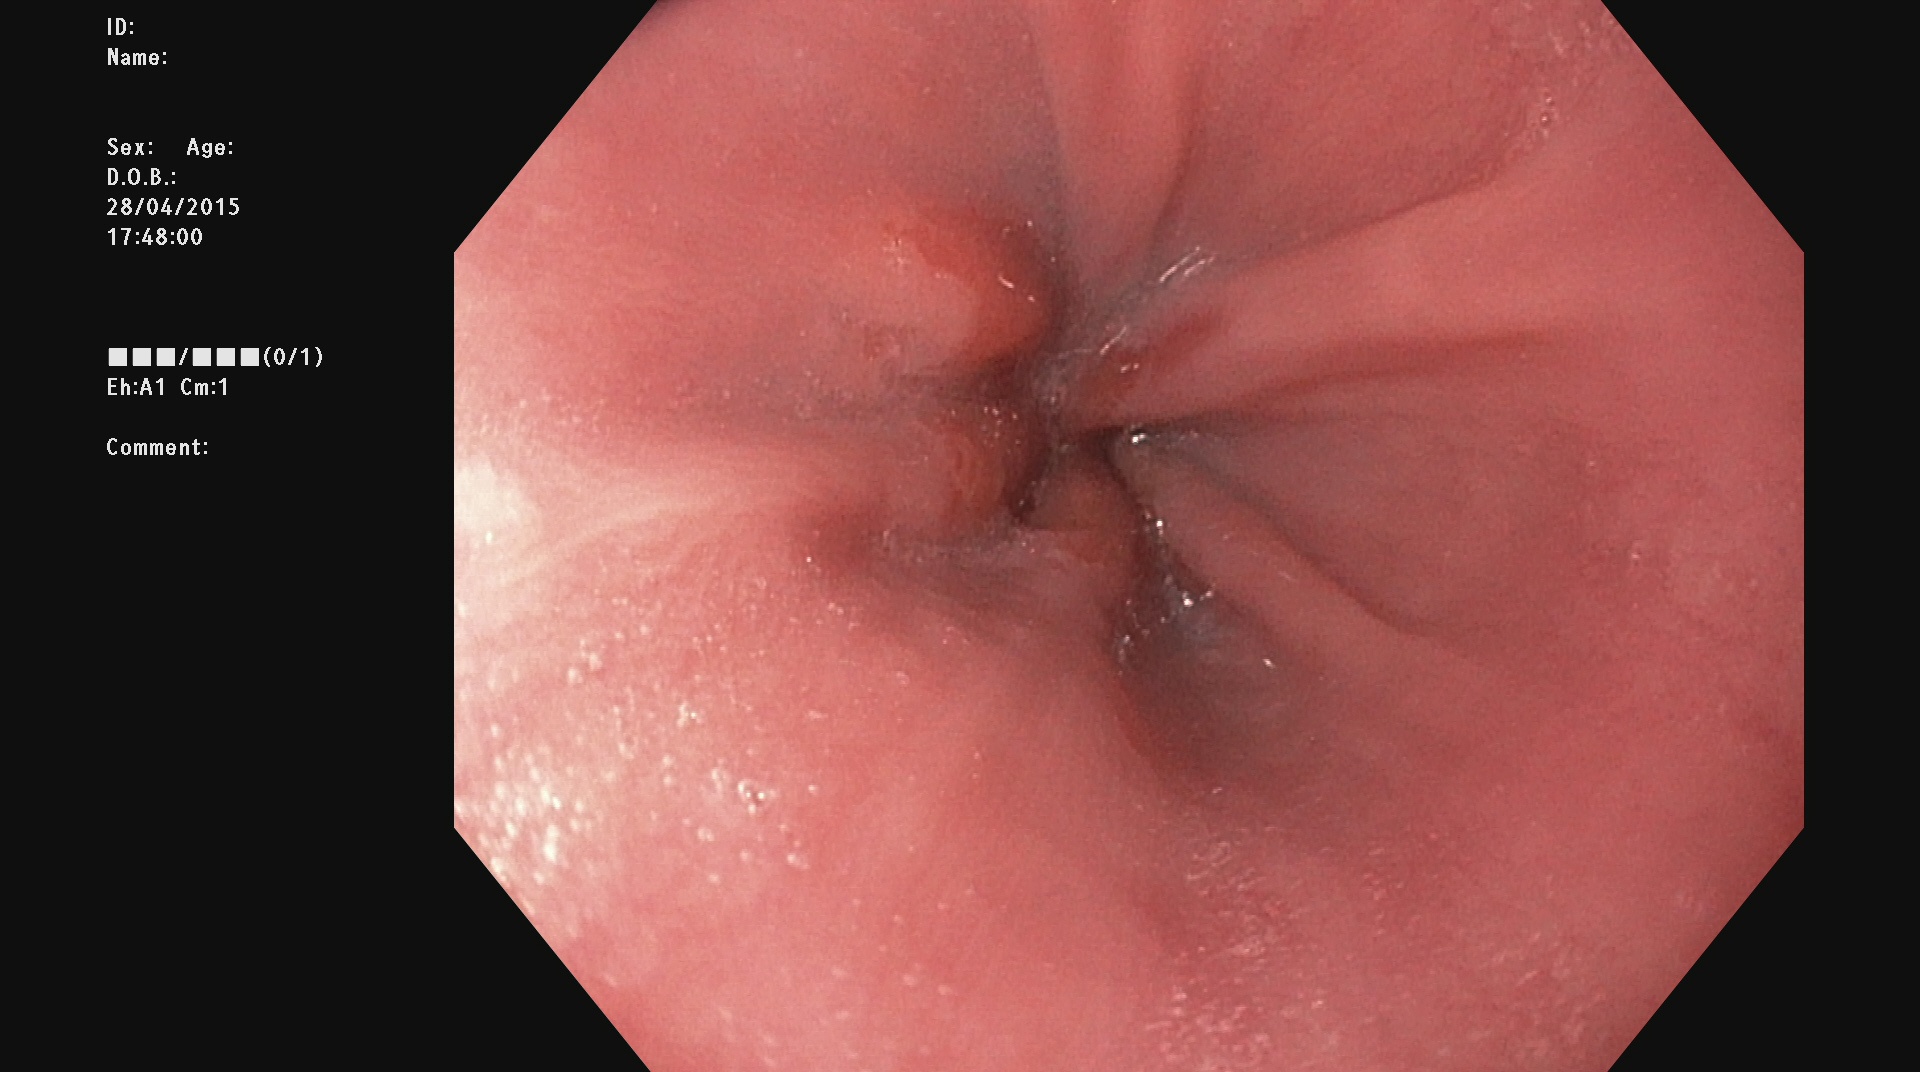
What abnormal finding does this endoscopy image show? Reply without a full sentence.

esophagitis